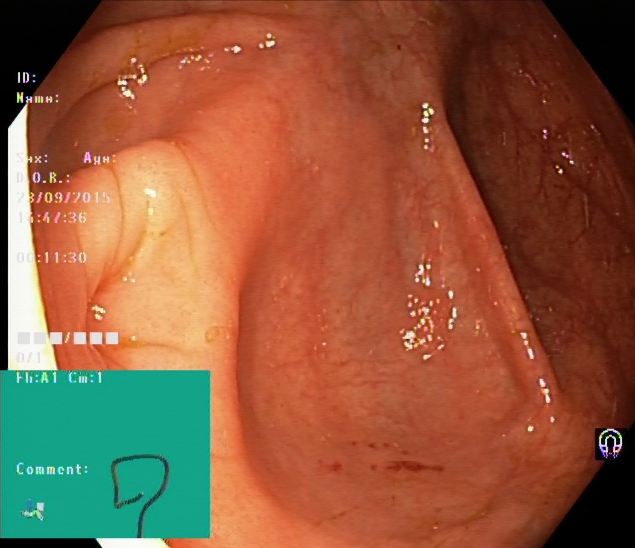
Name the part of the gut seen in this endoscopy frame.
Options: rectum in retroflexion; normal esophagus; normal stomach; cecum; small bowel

cecum